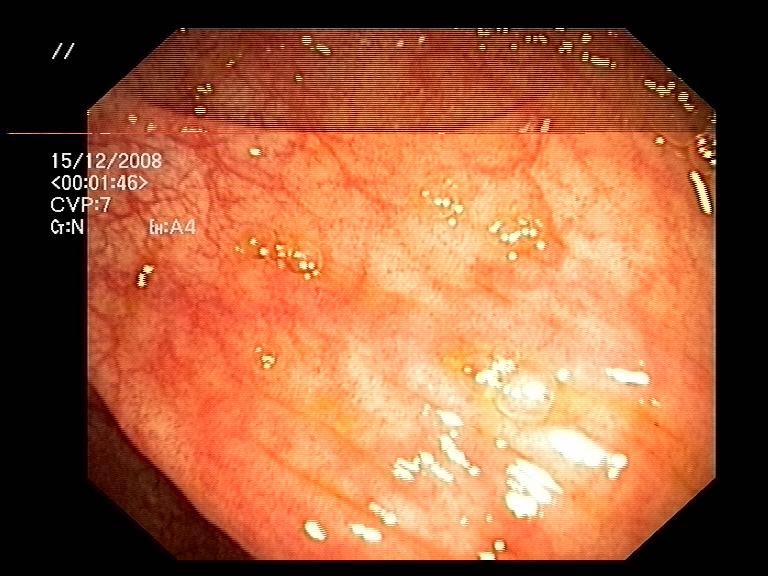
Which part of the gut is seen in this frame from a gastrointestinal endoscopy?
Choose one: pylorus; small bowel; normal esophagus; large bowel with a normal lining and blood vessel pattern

large bowel with a normal lining and blood vessel pattern